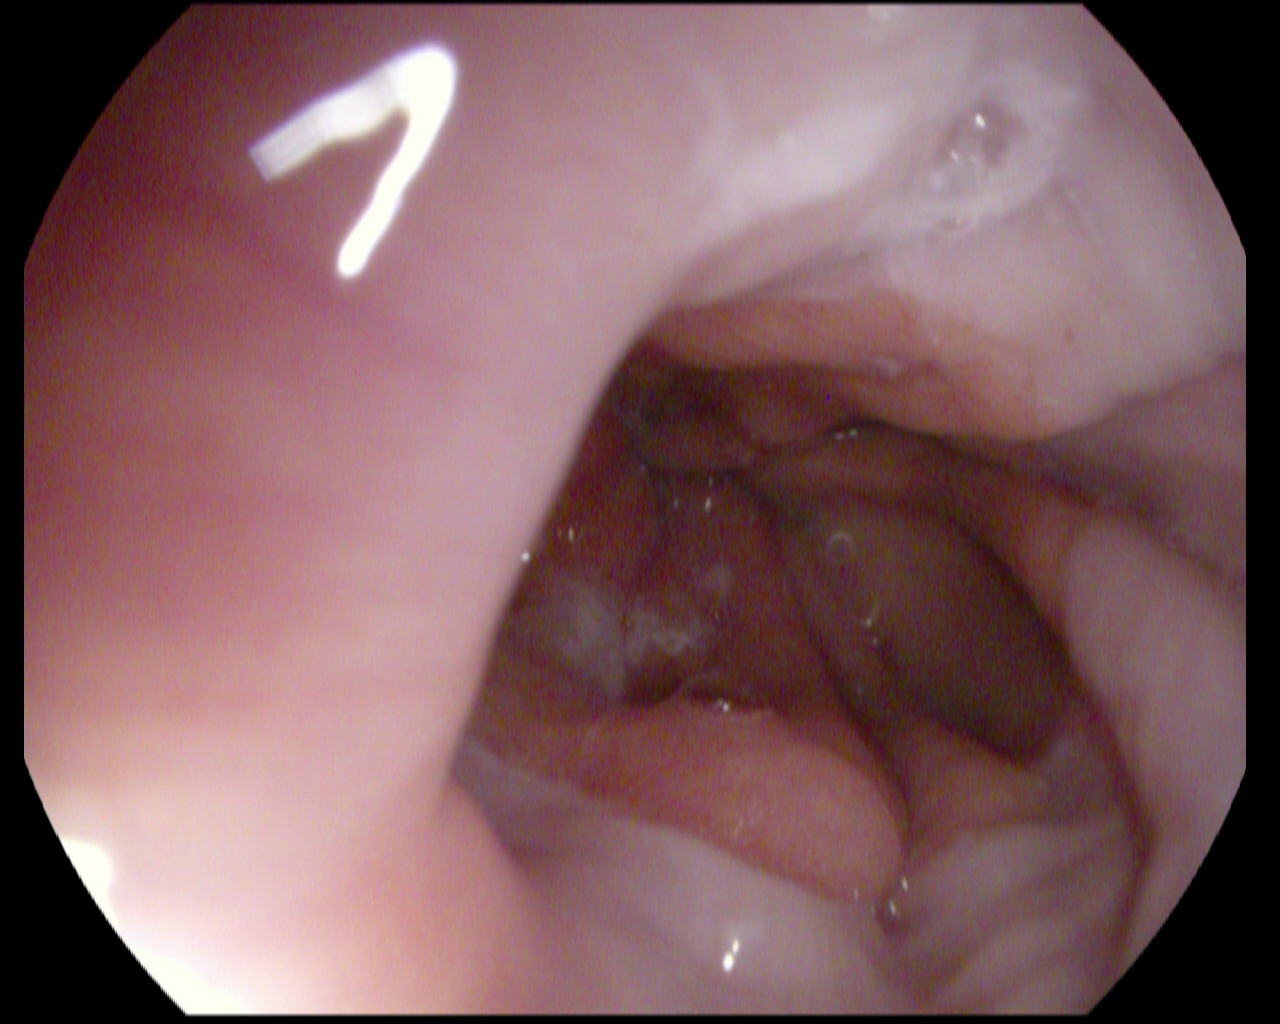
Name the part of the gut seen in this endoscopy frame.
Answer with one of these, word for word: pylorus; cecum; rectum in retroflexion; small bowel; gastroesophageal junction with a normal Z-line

gastroesophageal junction with a normal Z-line